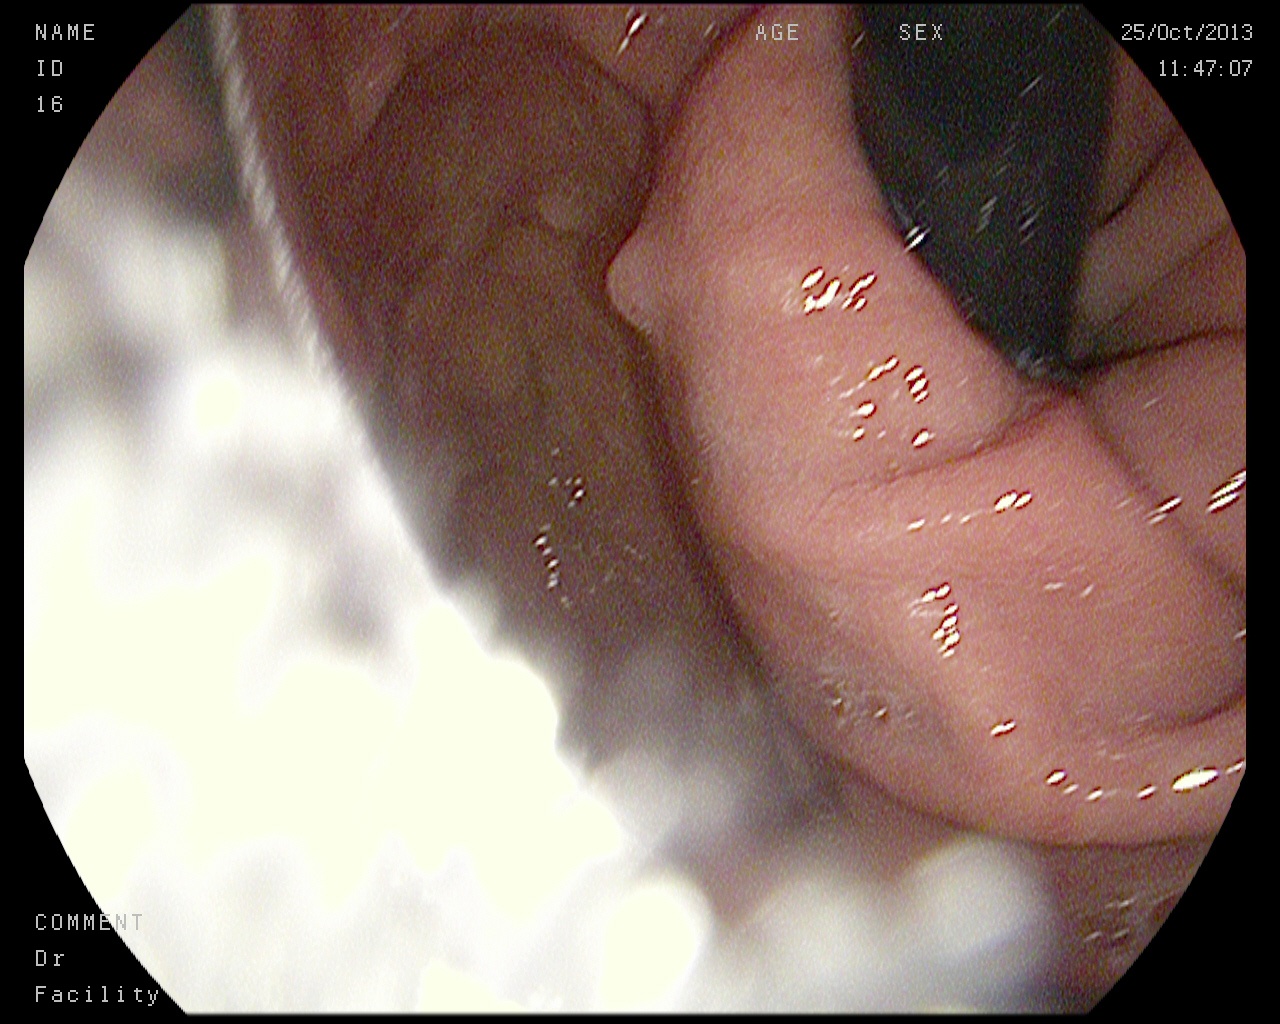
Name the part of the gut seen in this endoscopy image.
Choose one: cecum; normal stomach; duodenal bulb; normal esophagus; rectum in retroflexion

normal stomach